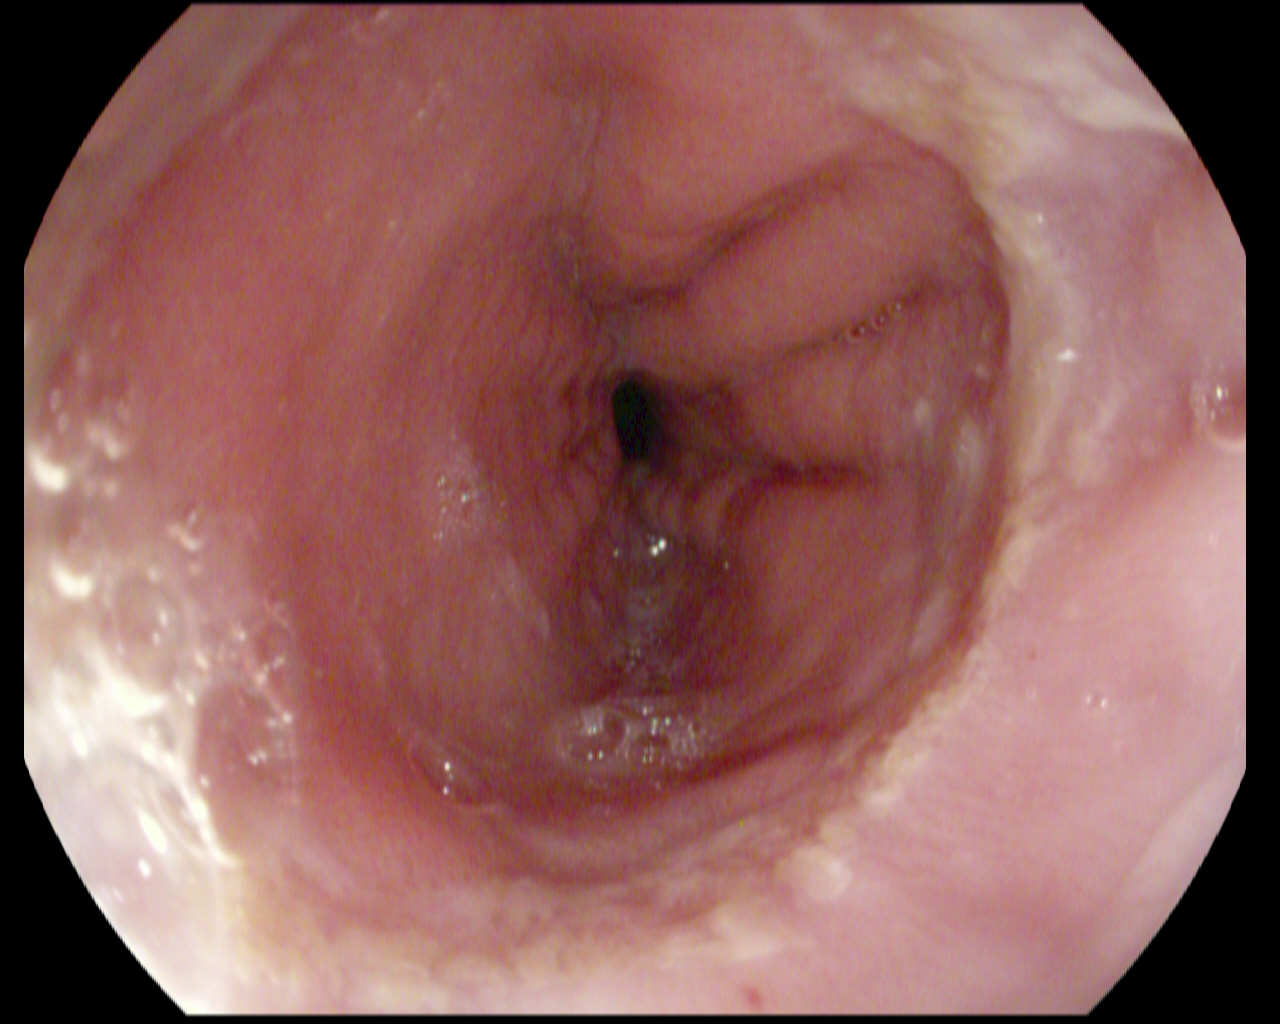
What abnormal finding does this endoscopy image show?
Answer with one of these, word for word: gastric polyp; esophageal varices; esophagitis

esophagitis